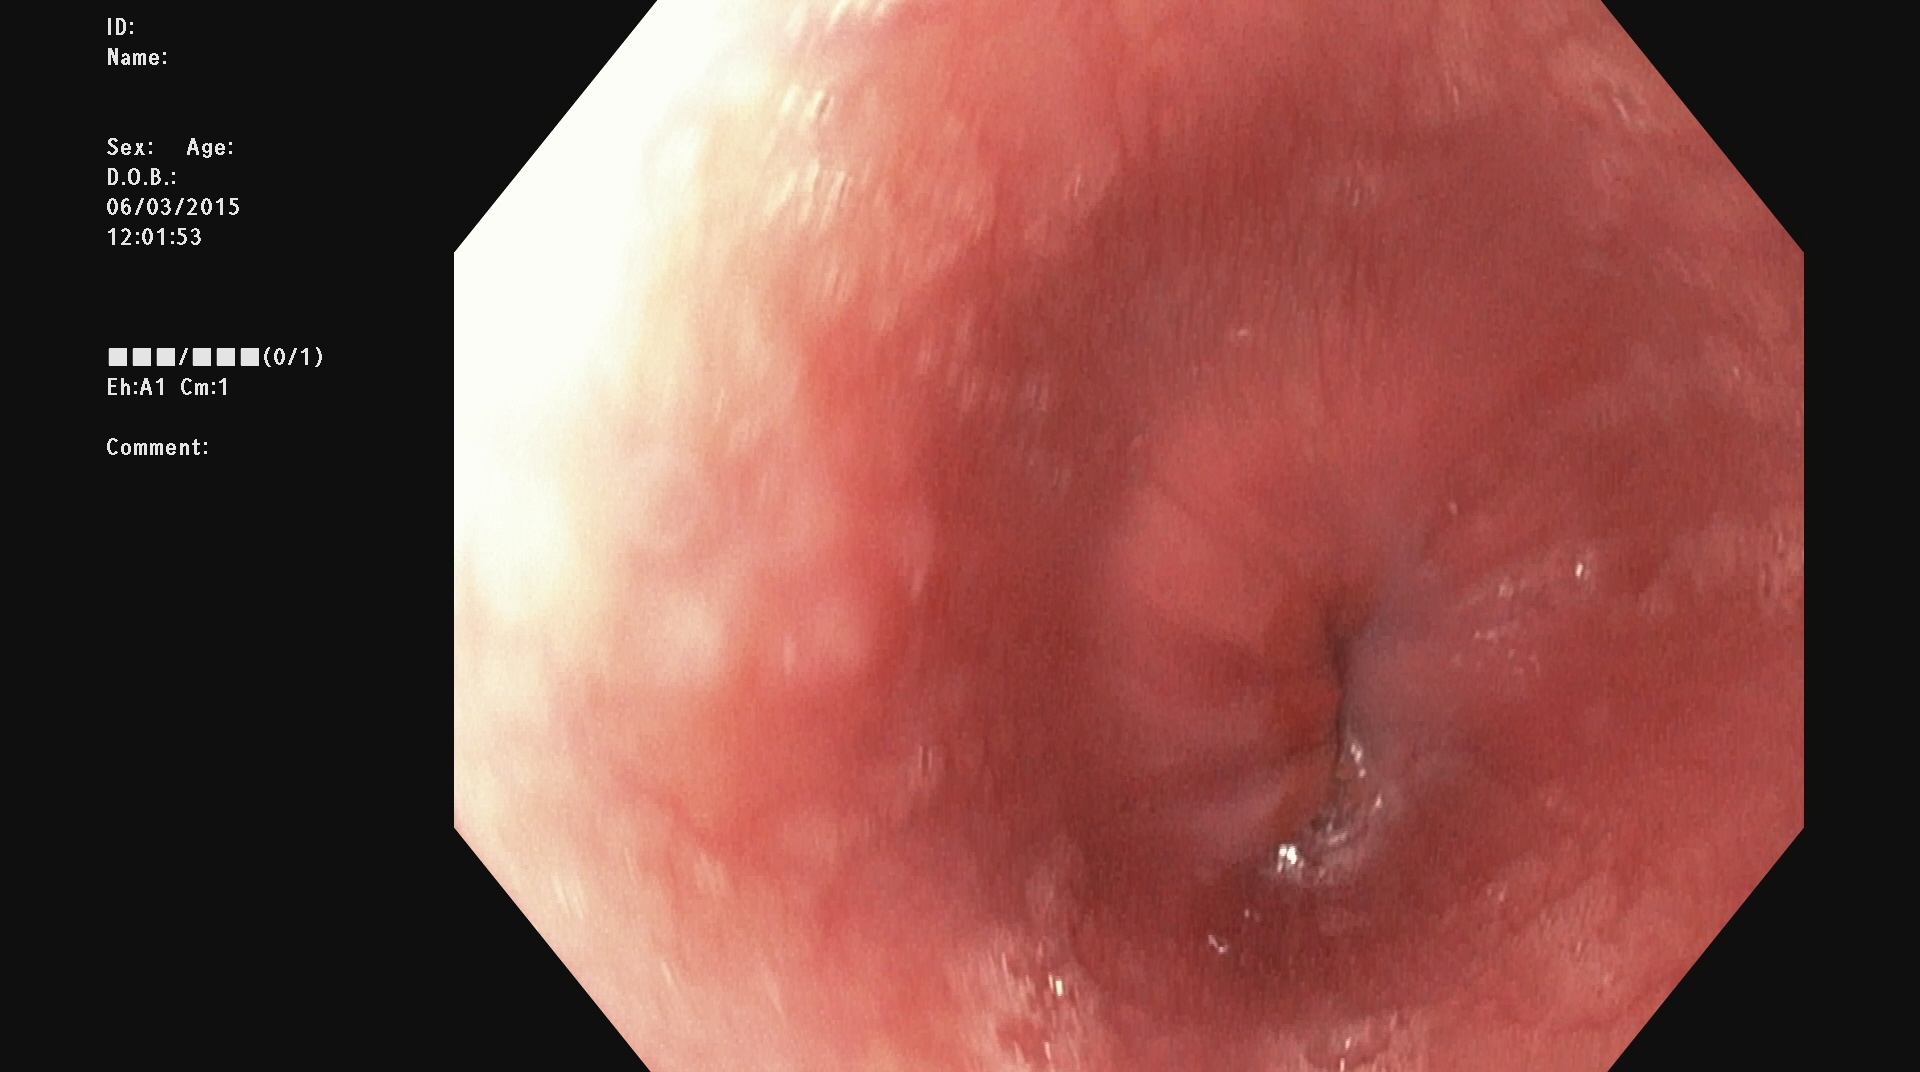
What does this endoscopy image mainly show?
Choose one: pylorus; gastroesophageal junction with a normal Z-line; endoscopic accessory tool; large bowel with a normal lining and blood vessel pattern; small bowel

gastroesophageal junction with a normal Z-line